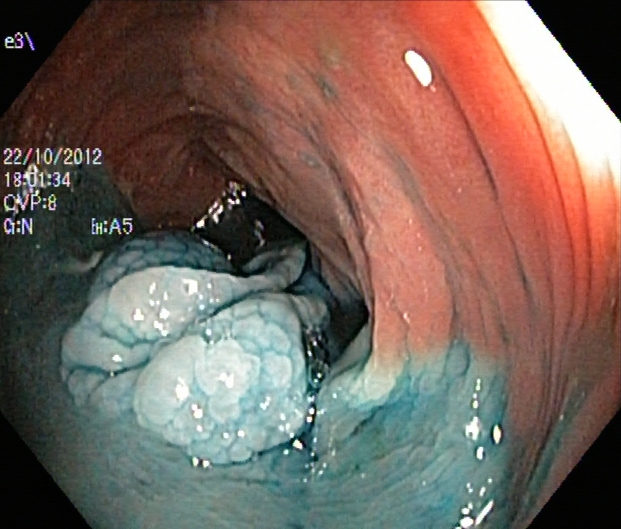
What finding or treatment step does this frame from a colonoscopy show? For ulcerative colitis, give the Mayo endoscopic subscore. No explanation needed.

dyed and lifted polyp (pre-resection)